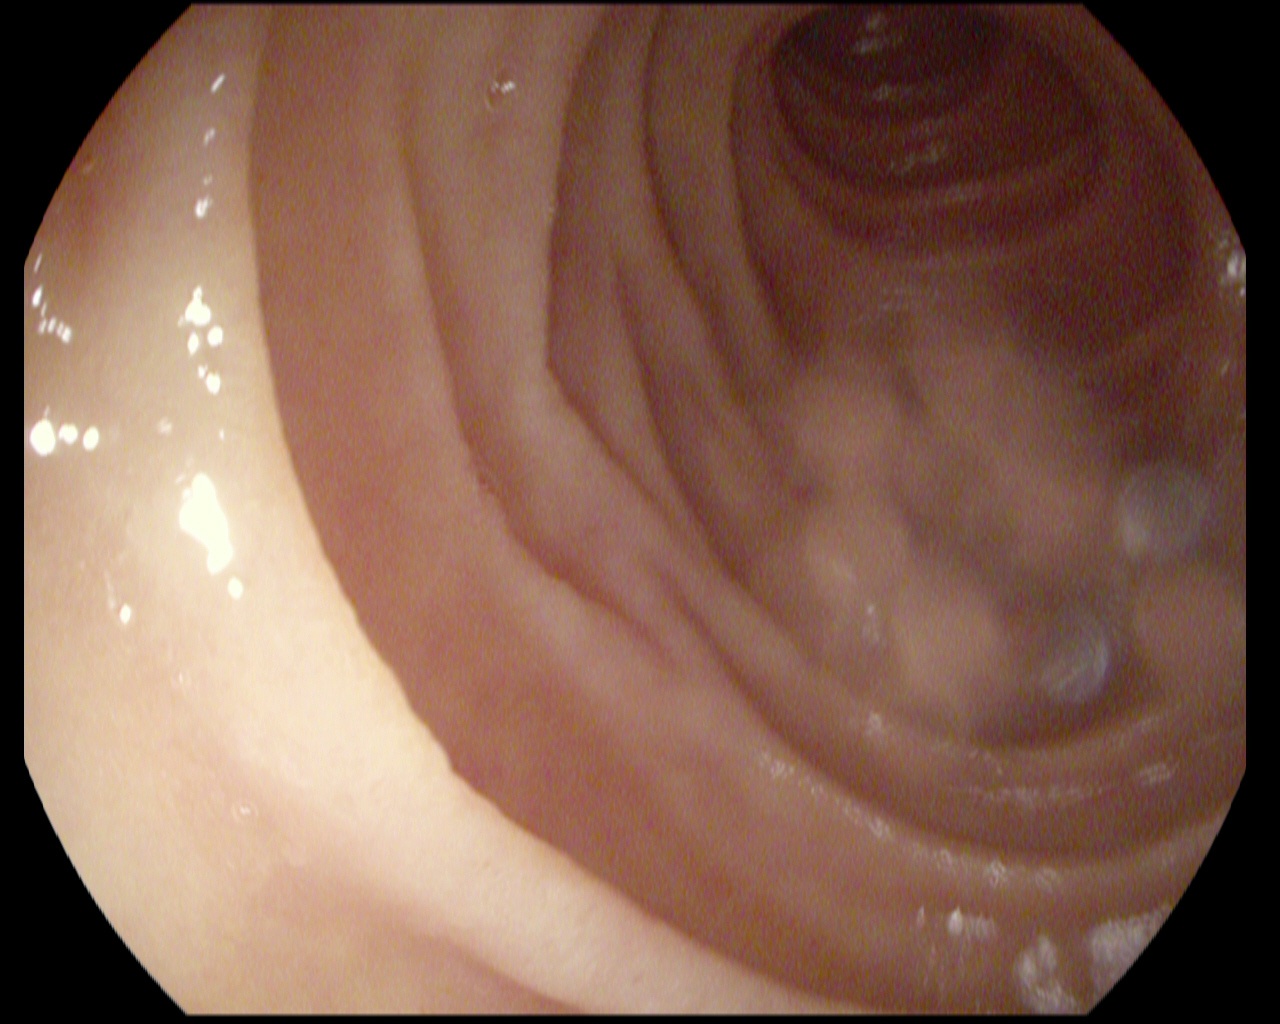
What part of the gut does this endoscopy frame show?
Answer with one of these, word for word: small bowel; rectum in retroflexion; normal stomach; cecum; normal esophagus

small bowel